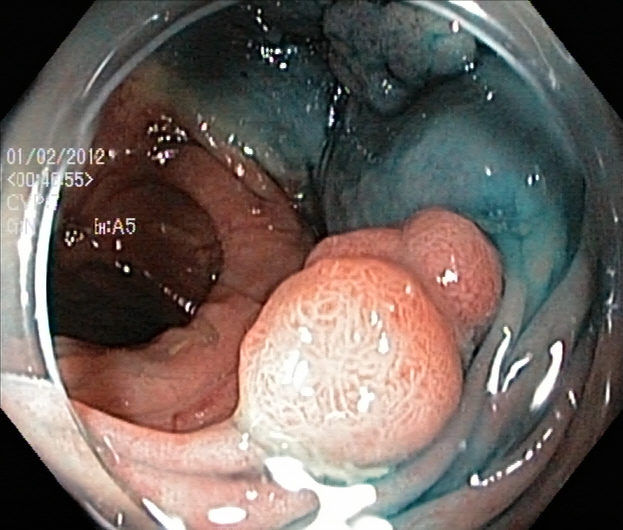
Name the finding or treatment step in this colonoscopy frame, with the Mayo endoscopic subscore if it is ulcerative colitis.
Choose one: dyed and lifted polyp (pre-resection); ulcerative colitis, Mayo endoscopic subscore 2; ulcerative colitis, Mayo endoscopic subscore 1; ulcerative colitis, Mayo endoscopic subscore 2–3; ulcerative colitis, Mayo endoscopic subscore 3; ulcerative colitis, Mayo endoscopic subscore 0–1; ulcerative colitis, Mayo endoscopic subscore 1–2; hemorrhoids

dyed and lifted polyp (pre-resection)